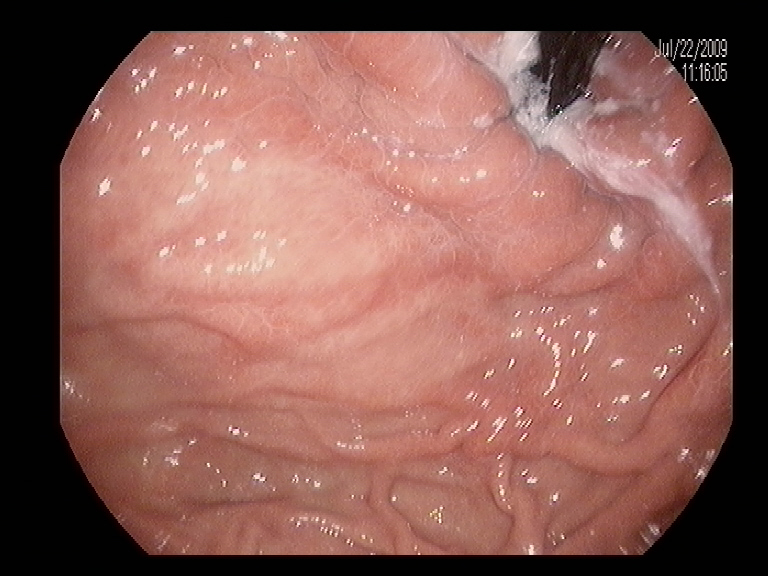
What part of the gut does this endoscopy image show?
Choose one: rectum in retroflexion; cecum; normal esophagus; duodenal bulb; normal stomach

normal stomach